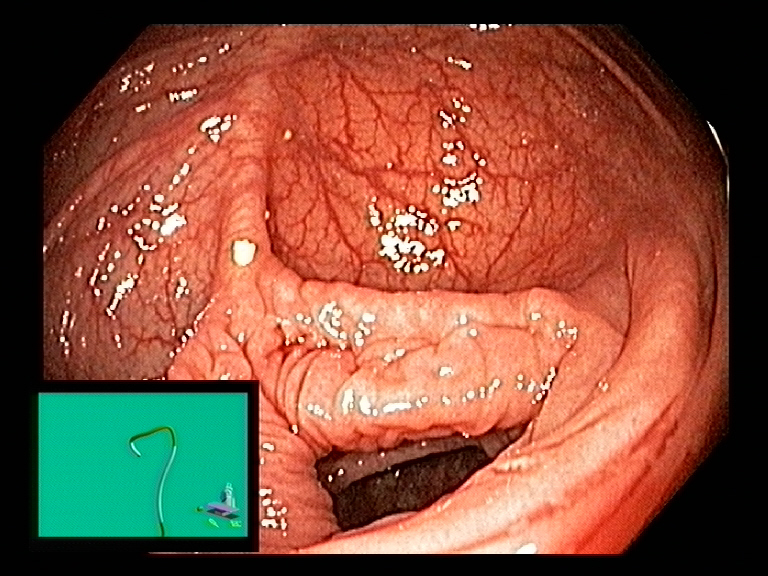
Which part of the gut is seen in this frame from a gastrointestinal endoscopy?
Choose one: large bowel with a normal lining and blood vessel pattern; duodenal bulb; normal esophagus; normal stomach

large bowel with a normal lining and blood vessel pattern